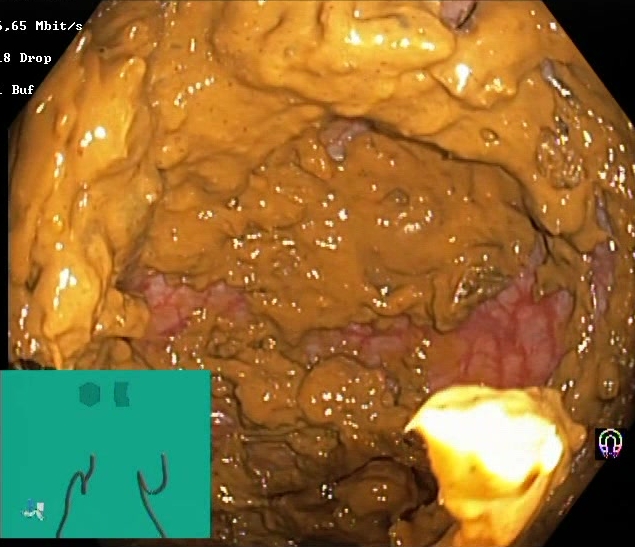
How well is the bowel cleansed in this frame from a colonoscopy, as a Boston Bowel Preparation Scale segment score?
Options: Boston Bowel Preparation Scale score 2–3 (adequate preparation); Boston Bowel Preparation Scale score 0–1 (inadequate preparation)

Boston Bowel Preparation Scale score 0–1 (inadequate preparation)